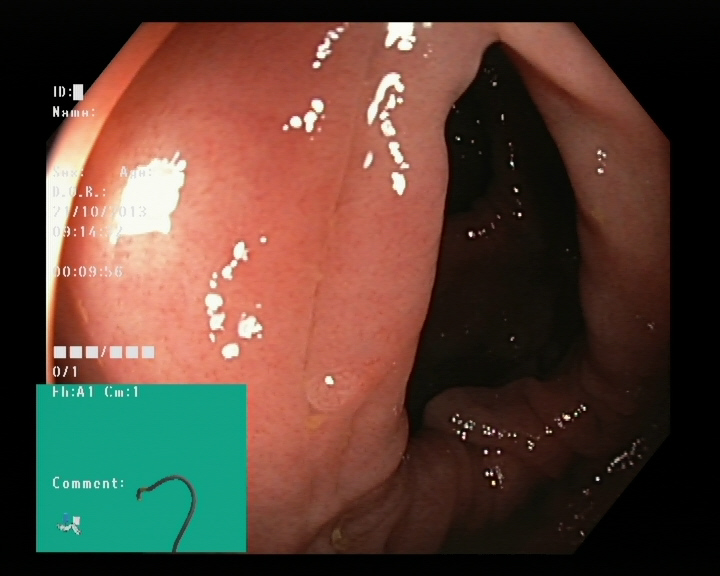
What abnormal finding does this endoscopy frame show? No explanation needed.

colon polyp